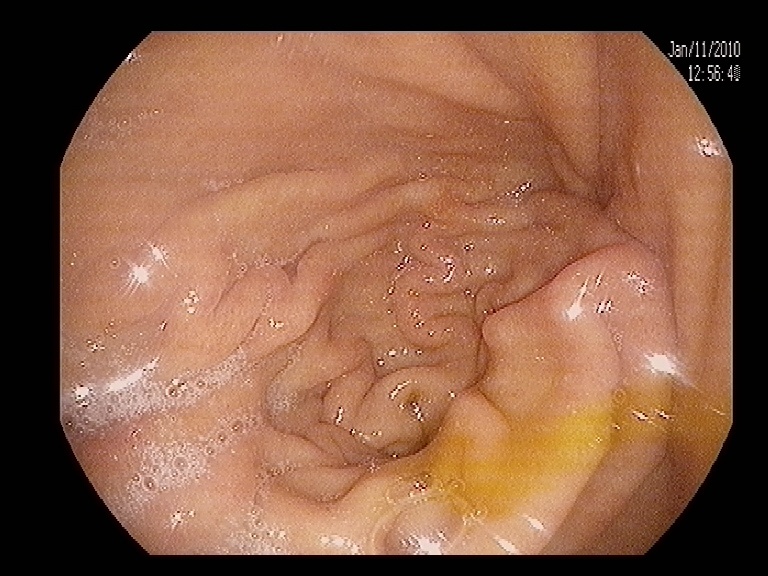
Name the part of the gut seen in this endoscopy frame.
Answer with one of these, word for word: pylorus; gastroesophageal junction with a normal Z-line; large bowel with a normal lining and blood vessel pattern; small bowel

small bowel